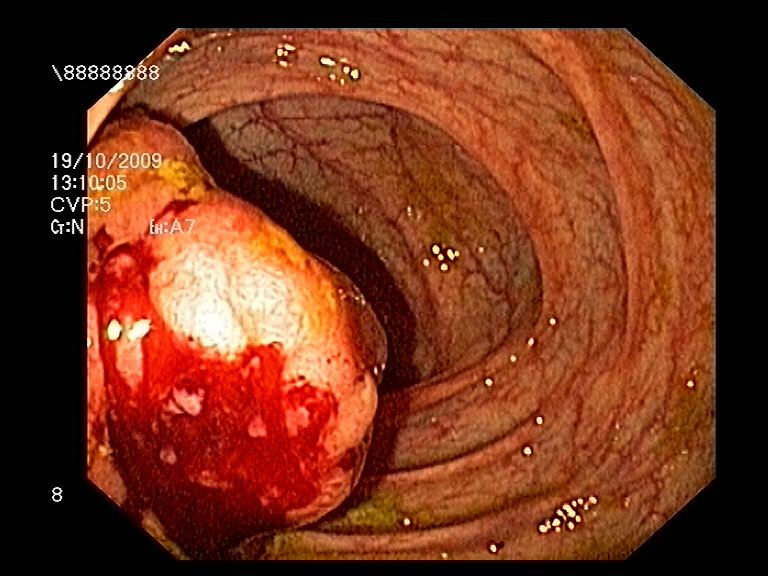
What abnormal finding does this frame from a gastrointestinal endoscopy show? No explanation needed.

colon polyp